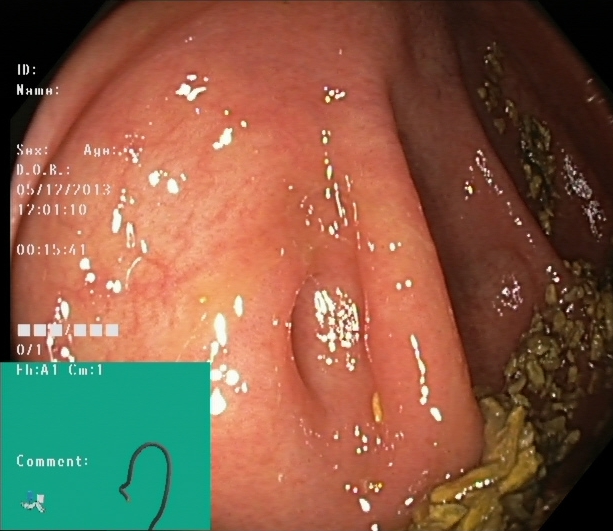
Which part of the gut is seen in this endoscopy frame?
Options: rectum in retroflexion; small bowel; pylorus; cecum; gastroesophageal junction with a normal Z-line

cecum